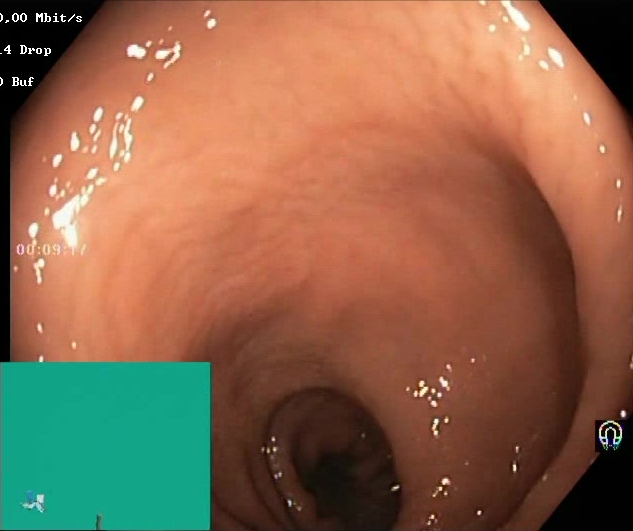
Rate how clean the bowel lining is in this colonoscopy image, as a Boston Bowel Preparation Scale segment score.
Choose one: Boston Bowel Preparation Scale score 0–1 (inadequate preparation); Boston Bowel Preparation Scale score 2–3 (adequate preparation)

Boston Bowel Preparation Scale score 2–3 (adequate preparation)